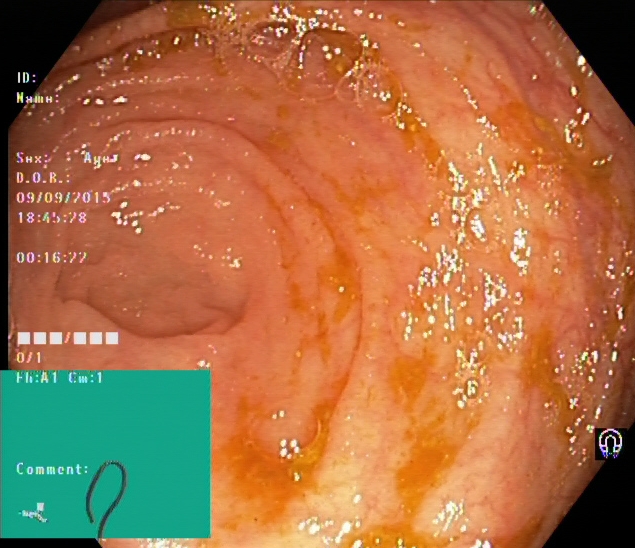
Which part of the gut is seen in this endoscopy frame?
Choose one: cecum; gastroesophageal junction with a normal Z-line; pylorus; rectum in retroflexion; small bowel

cecum